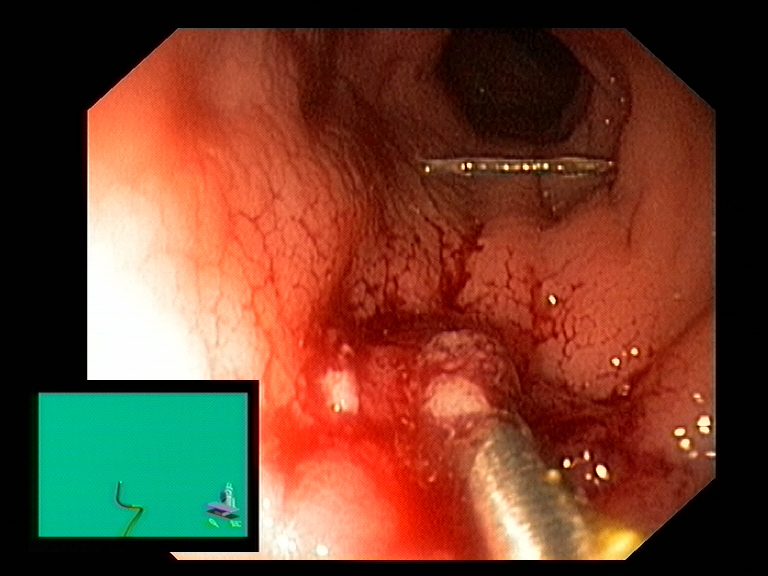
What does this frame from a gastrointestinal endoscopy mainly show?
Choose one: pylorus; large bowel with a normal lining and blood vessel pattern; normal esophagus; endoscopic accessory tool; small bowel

endoscopic accessory tool